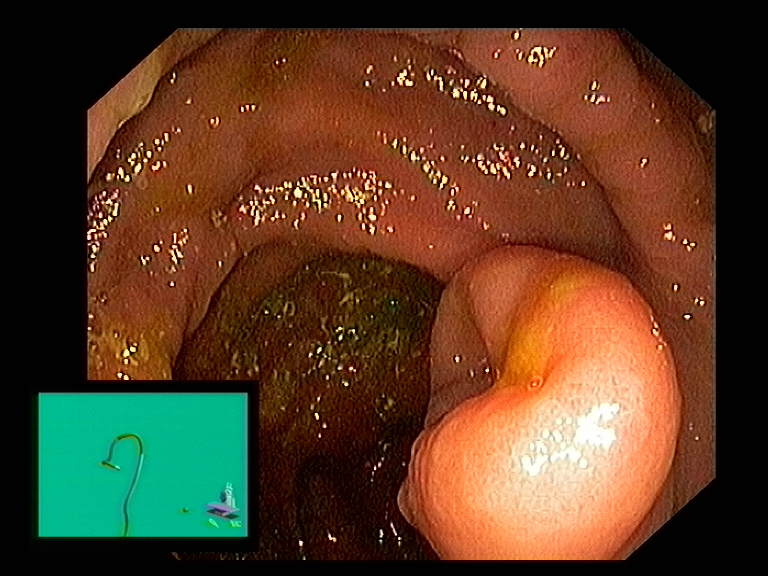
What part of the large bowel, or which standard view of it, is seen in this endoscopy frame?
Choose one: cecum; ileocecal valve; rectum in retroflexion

ileocecal valve